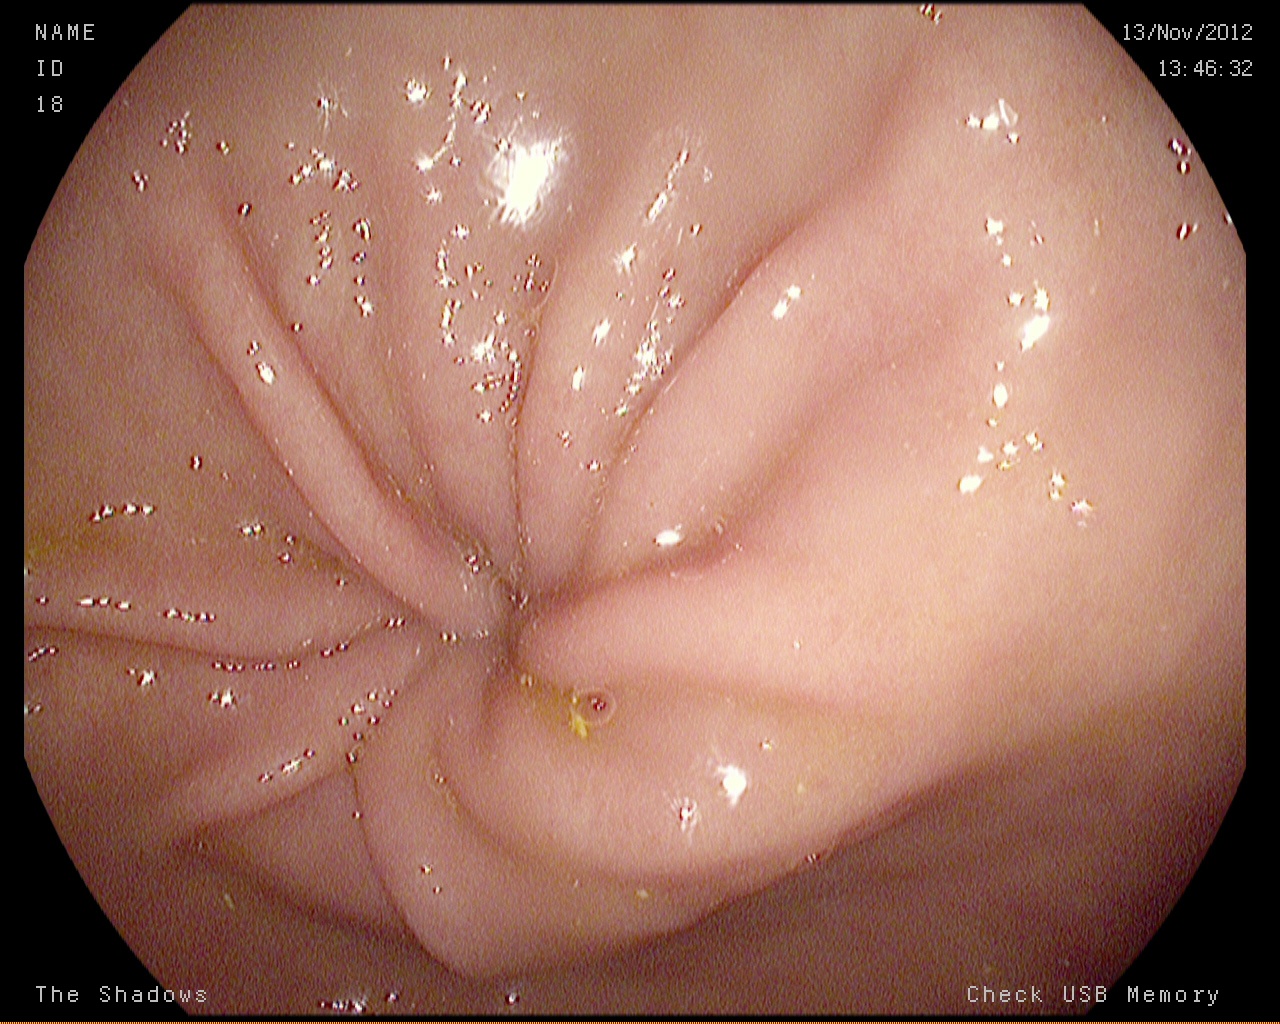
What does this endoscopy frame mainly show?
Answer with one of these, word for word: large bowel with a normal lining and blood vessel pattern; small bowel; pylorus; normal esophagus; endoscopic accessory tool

pylorus